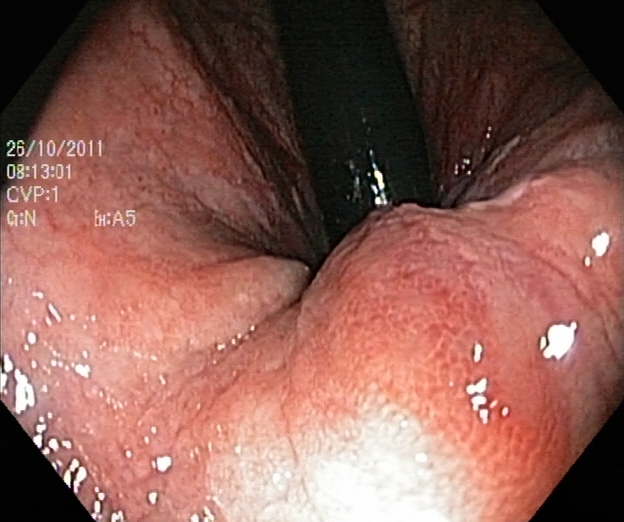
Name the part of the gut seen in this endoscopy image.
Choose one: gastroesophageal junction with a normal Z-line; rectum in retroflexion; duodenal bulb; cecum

rectum in retroflexion